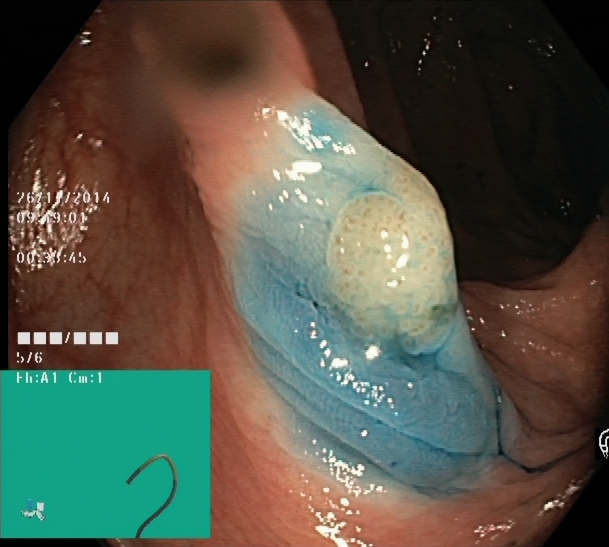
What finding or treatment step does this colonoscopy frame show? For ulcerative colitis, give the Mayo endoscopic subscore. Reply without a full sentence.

dyed and lifted polyp (pre-resection)